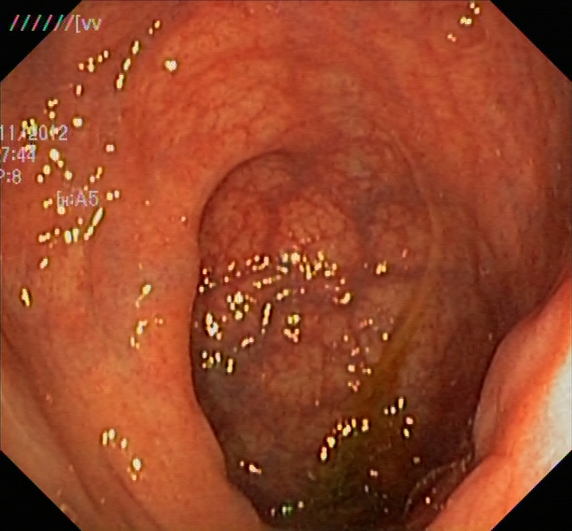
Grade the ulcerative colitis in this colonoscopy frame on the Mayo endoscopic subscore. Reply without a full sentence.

ulcerative colitis, Mayo endoscopic subscore 1